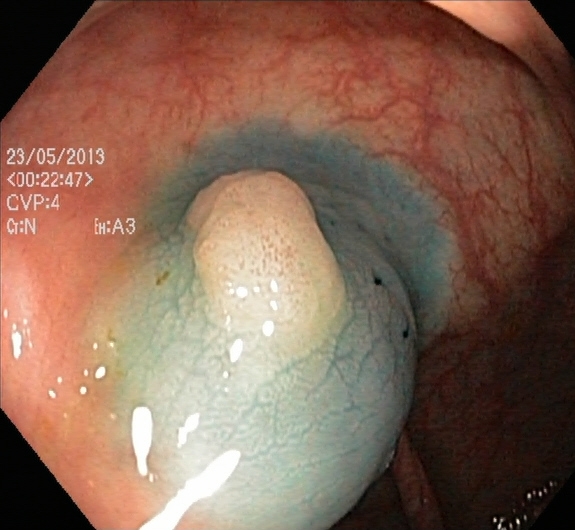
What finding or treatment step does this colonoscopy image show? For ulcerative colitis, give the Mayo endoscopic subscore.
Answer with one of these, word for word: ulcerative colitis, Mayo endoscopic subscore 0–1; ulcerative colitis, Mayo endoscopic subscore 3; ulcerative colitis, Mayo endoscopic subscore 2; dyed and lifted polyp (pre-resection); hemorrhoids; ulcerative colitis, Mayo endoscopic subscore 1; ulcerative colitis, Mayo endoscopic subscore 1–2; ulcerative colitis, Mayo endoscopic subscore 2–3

dyed and lifted polyp (pre-resection)